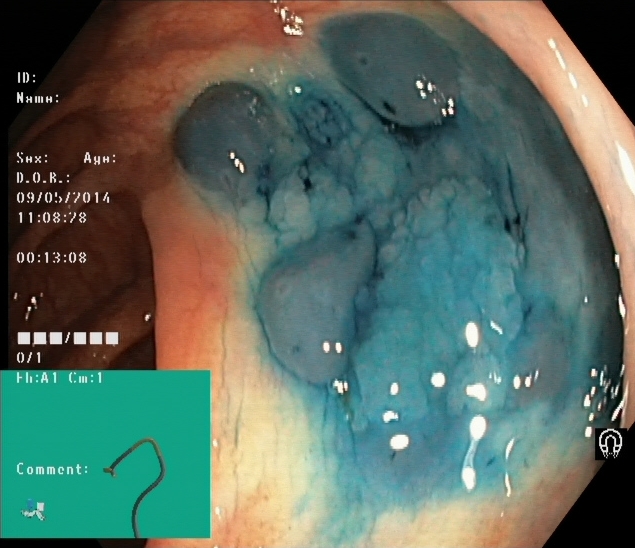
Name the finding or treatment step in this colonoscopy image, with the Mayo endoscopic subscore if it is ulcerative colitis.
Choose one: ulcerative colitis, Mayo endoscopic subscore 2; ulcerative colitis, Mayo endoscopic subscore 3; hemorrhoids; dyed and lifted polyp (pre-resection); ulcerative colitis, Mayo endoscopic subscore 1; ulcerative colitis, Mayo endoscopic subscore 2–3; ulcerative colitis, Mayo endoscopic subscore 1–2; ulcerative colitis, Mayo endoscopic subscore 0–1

dyed and lifted polyp (pre-resection)